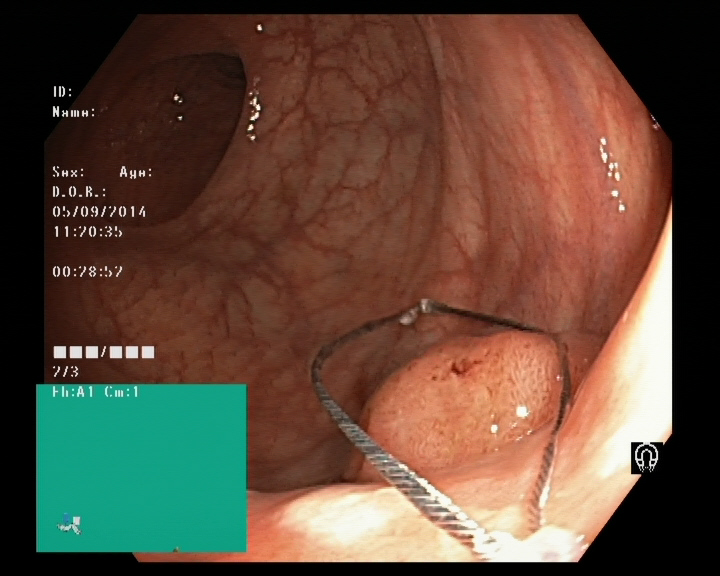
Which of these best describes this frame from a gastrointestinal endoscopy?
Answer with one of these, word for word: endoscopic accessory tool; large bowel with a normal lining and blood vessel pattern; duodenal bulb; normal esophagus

endoscopic accessory tool